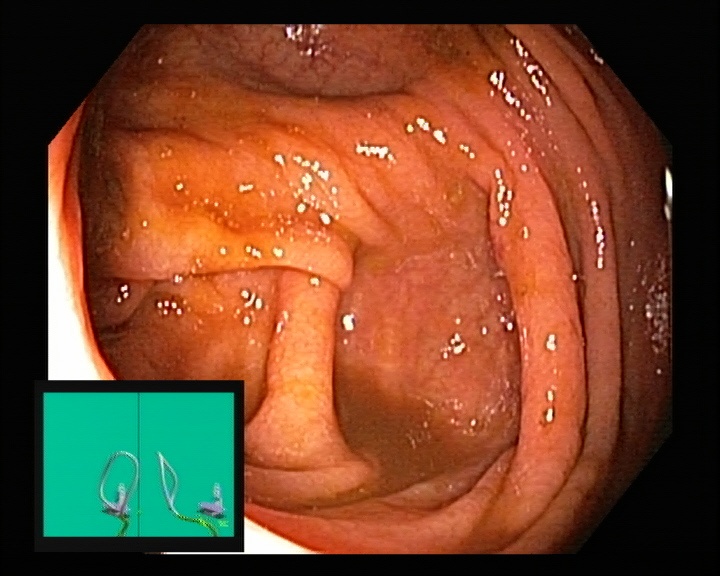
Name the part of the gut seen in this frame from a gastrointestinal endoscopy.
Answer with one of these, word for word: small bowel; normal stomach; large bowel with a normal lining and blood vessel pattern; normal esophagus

large bowel with a normal lining and blood vessel pattern